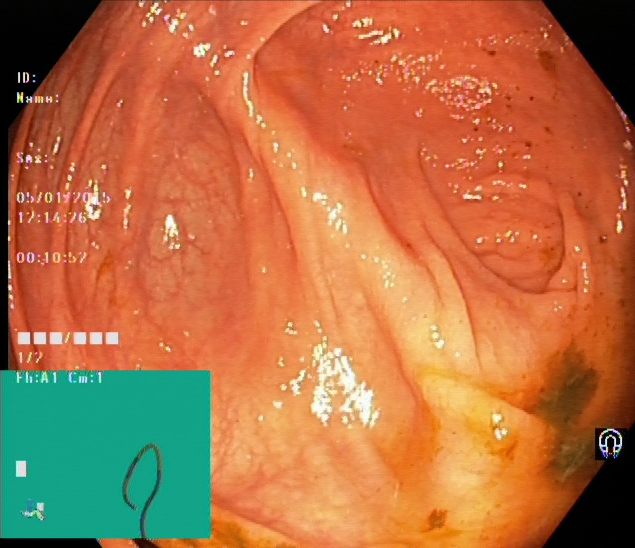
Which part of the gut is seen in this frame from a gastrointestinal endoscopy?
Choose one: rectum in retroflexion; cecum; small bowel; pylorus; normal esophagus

cecum